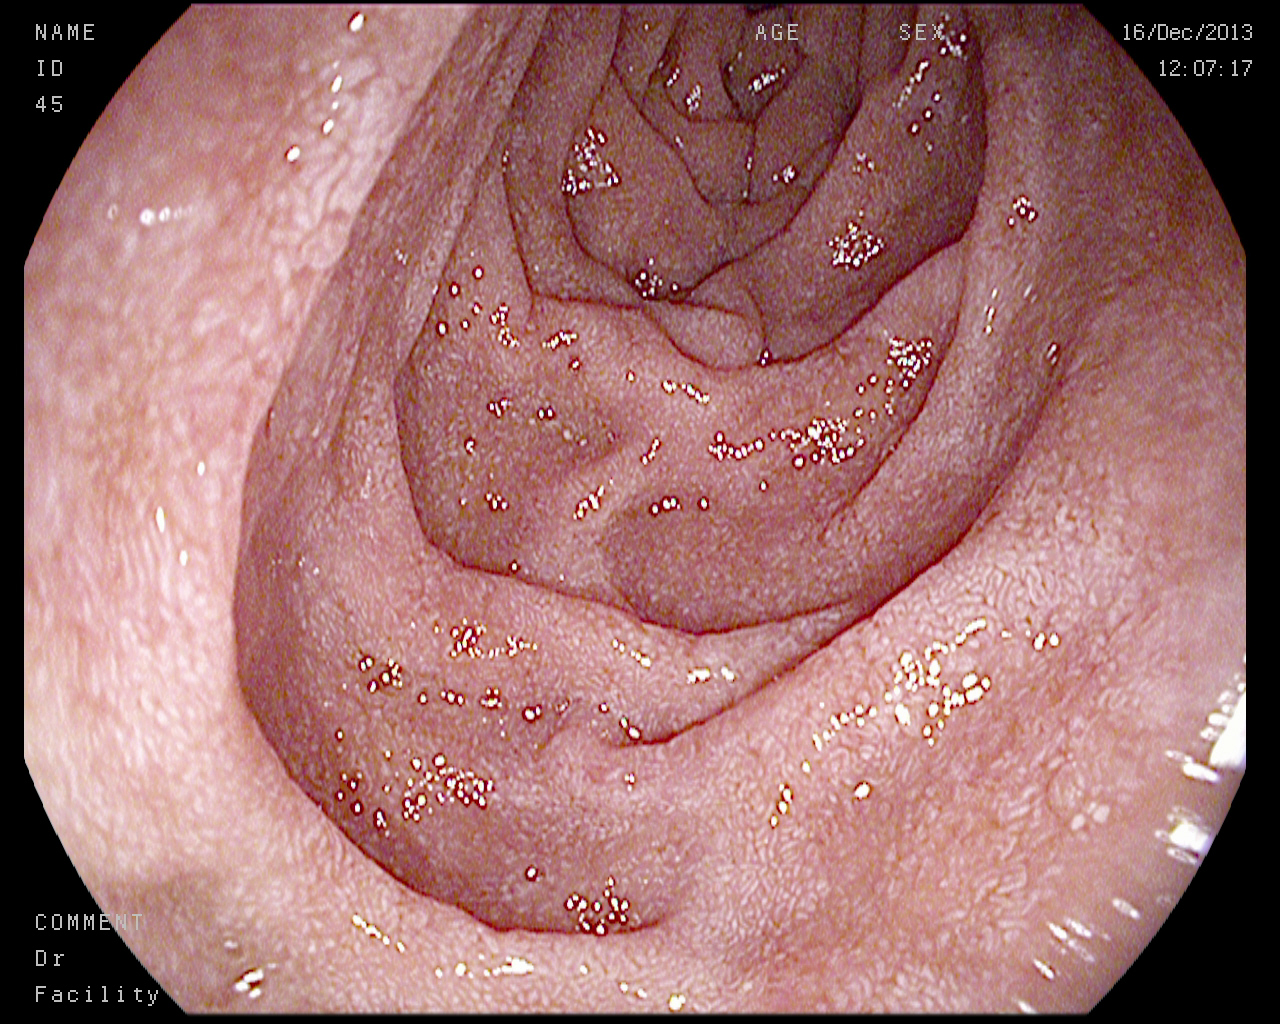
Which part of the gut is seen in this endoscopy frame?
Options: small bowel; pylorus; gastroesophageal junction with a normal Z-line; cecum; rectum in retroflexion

small bowel